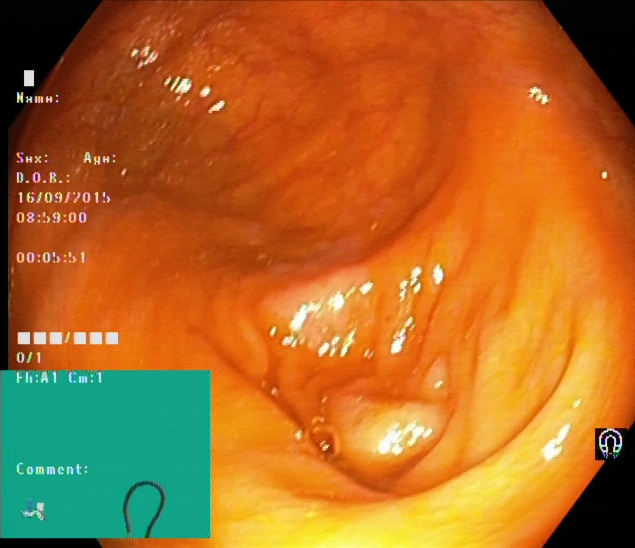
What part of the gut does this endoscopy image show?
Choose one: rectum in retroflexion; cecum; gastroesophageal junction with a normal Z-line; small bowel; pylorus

cecum